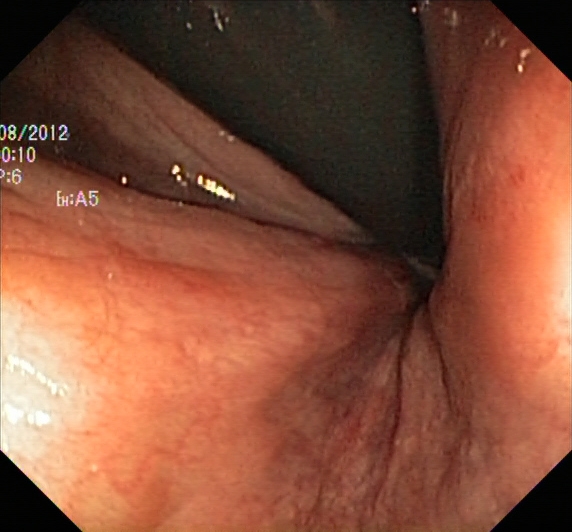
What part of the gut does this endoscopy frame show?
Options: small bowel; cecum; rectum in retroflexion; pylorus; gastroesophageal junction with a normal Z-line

rectum in retroflexion